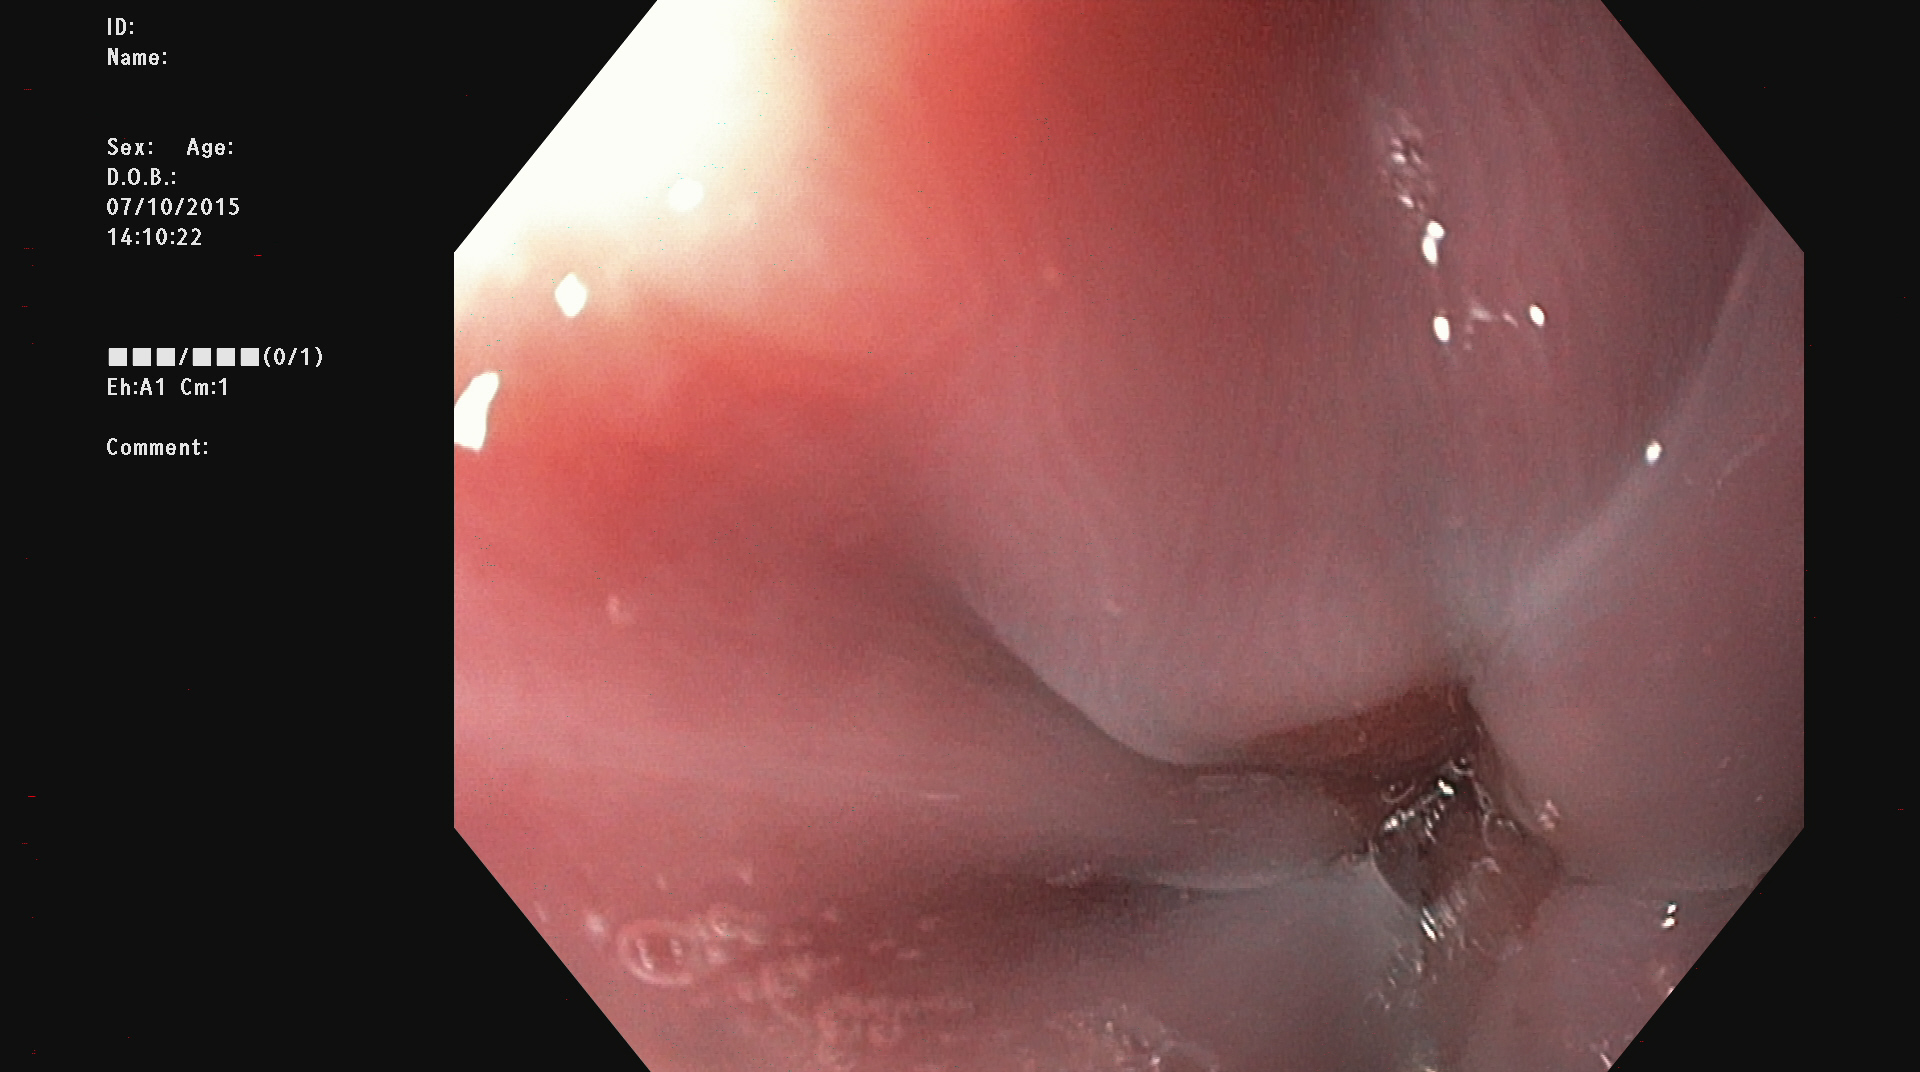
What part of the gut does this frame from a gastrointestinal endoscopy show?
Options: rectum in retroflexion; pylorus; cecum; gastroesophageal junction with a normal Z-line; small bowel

gastroesophageal junction with a normal Z-line